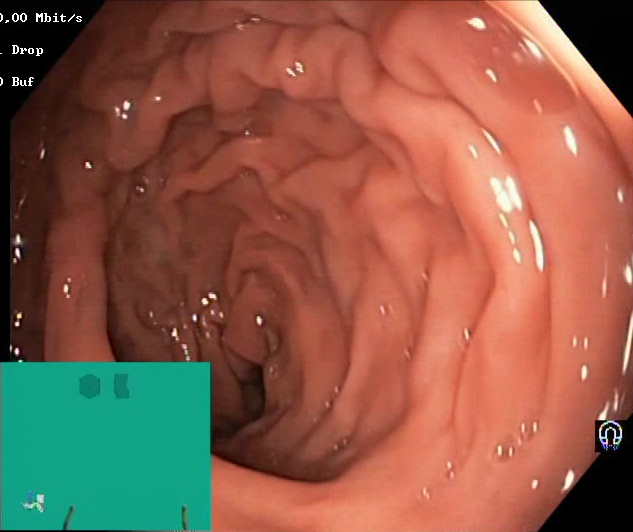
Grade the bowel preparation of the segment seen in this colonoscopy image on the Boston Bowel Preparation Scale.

Boston Bowel Preparation Scale score 2–3 (adequate preparation)